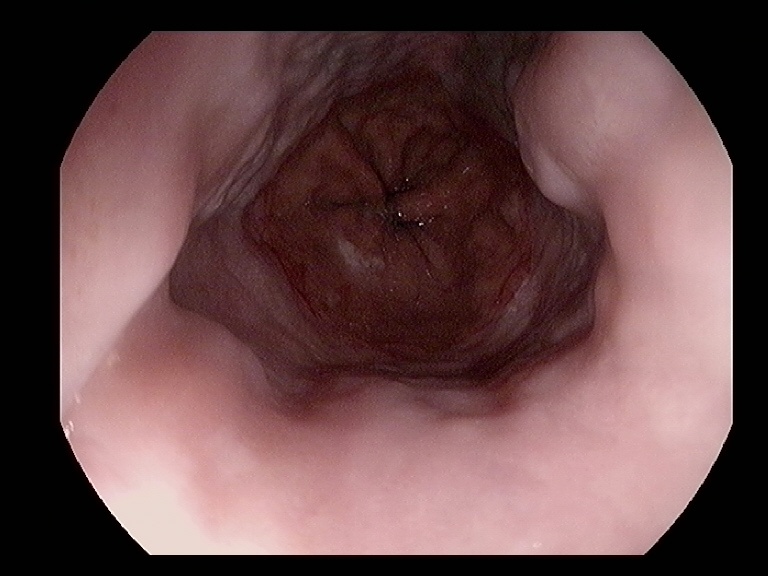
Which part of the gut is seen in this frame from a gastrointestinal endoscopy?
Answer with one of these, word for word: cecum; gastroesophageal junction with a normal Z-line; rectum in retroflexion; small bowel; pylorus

gastroesophageal junction with a normal Z-line